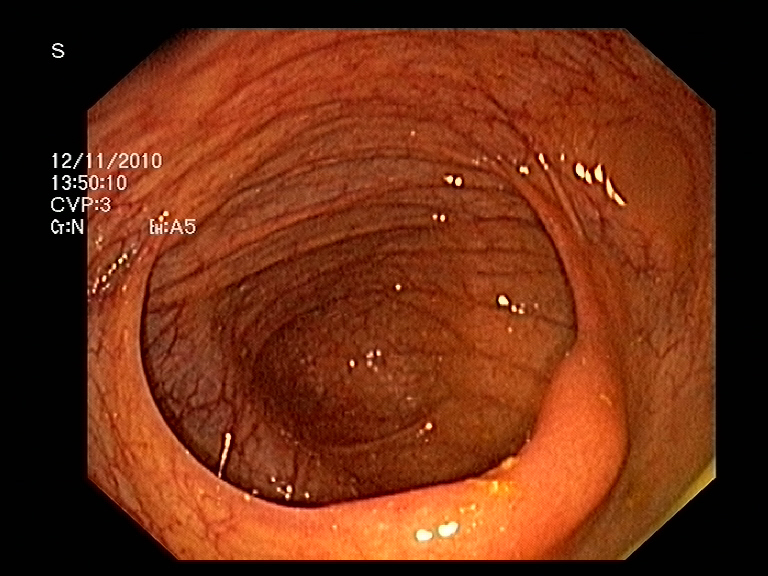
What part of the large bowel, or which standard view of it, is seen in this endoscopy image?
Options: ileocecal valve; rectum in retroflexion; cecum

ileocecal valve